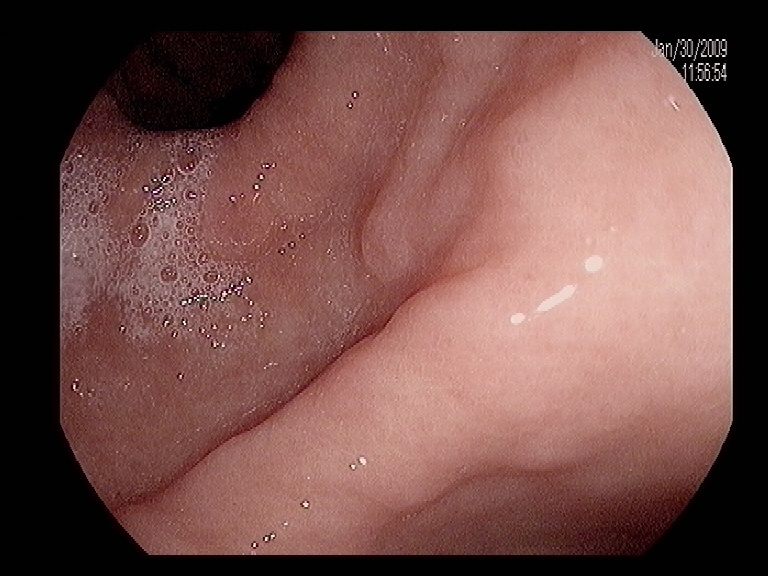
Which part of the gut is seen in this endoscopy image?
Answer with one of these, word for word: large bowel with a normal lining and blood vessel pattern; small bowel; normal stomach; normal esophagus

normal stomach